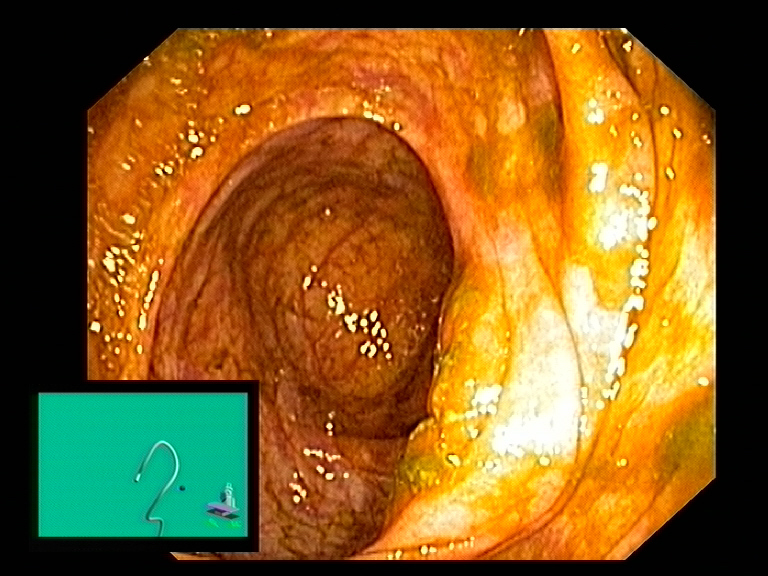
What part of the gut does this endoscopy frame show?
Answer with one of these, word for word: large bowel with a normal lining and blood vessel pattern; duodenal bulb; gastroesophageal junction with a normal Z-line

large bowel with a normal lining and blood vessel pattern